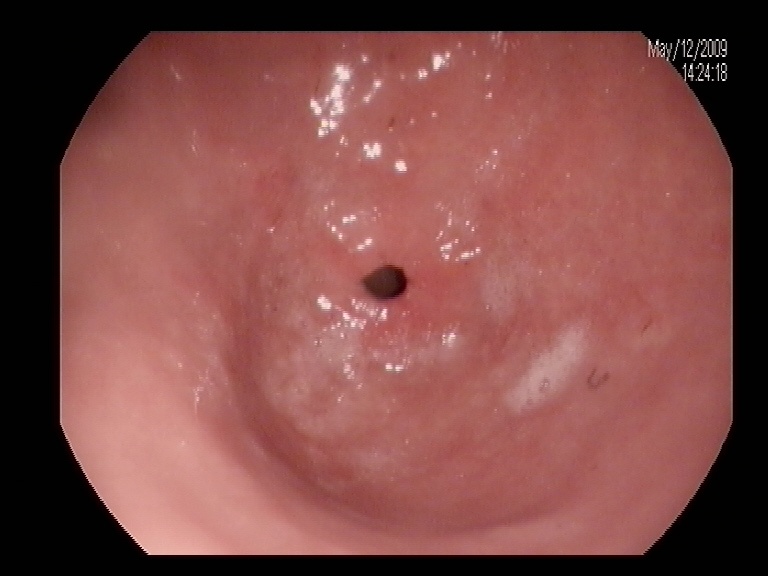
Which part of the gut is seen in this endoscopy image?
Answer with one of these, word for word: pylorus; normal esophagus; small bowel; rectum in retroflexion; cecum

pylorus